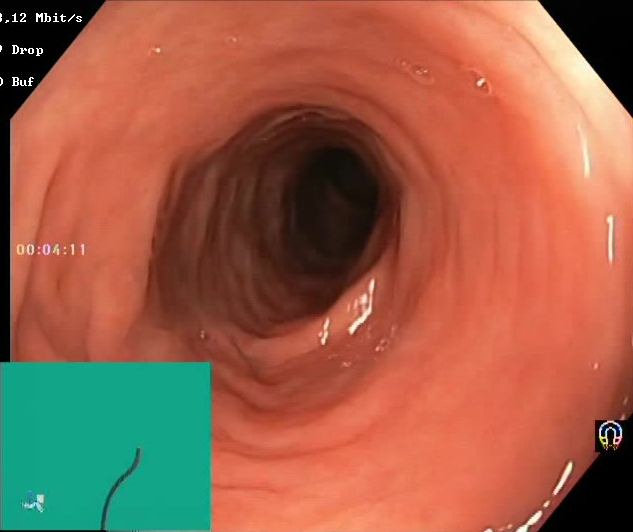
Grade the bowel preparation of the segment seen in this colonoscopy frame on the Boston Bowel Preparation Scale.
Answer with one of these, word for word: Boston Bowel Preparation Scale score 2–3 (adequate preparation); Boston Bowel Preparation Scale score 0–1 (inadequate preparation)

Boston Bowel Preparation Scale score 2–3 (adequate preparation)